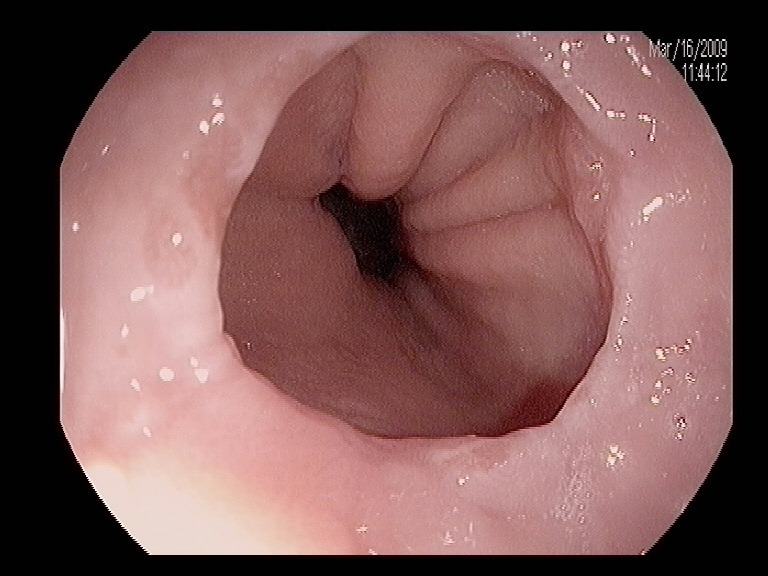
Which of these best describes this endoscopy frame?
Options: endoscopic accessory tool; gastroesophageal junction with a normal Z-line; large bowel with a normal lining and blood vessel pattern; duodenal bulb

gastroesophageal junction with a normal Z-line